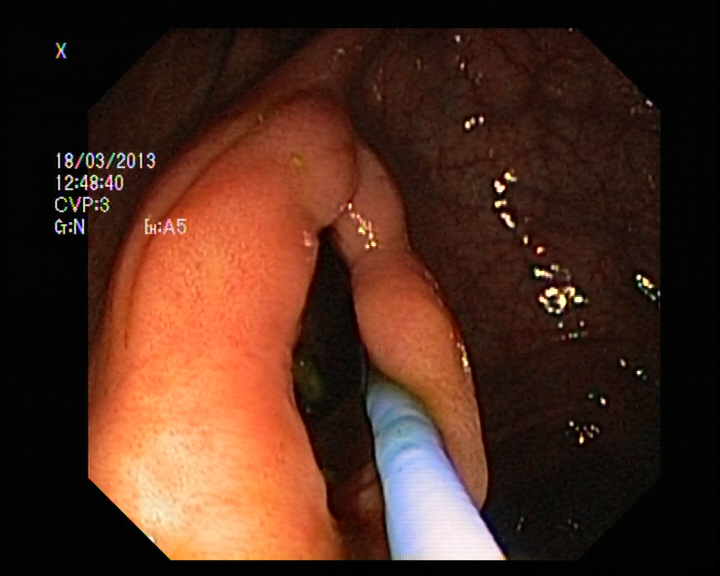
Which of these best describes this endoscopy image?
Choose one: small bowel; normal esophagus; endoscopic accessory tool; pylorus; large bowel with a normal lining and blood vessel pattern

endoscopic accessory tool